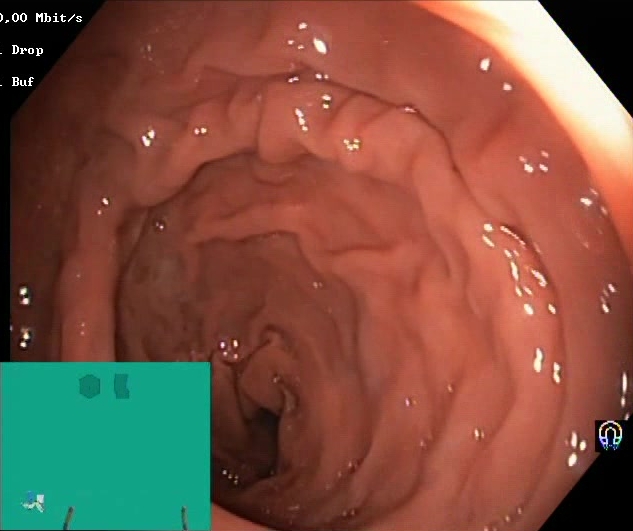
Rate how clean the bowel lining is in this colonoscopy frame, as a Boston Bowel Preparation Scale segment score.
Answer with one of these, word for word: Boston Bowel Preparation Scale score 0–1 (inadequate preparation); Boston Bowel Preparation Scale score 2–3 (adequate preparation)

Boston Bowel Preparation Scale score 2–3 (adequate preparation)